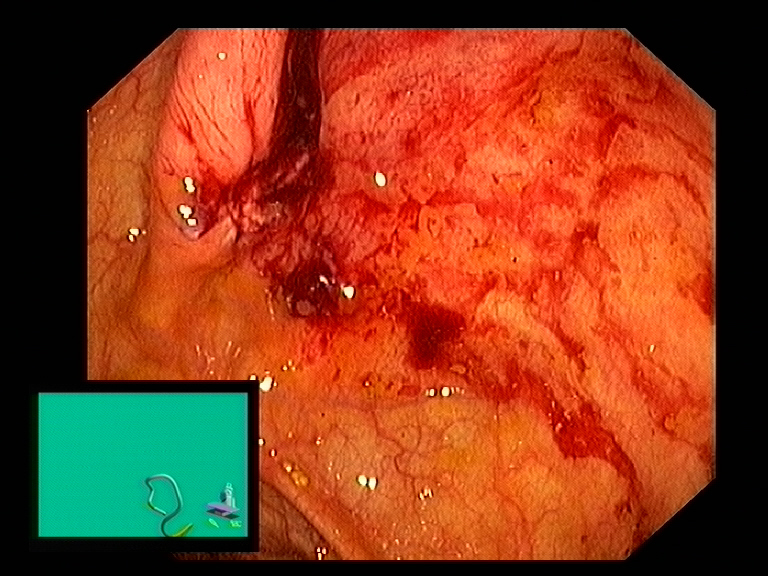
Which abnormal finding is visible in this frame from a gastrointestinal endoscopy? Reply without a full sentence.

blood in the lumen